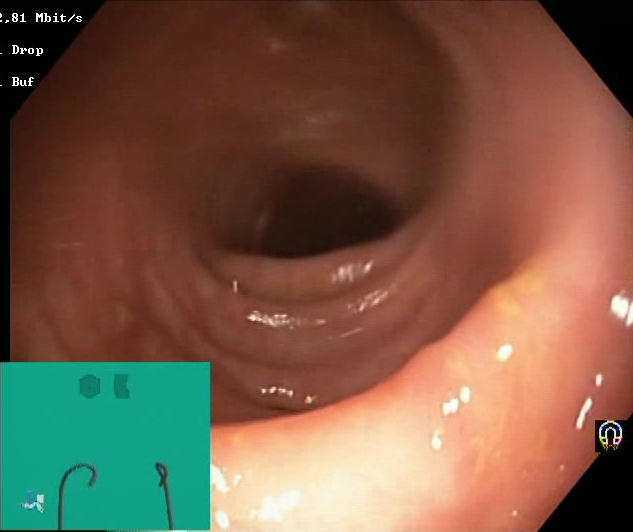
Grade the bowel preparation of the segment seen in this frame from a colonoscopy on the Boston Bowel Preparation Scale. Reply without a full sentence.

Boston Bowel Preparation Scale score 2–3 (adequate preparation)